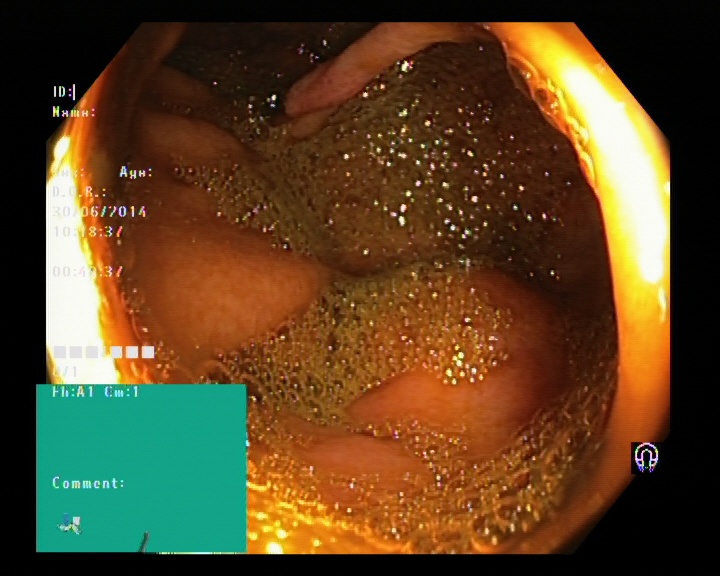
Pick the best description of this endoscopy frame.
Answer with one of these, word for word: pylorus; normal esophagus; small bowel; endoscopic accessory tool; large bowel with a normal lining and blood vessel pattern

large bowel with a normal lining and blood vessel pattern